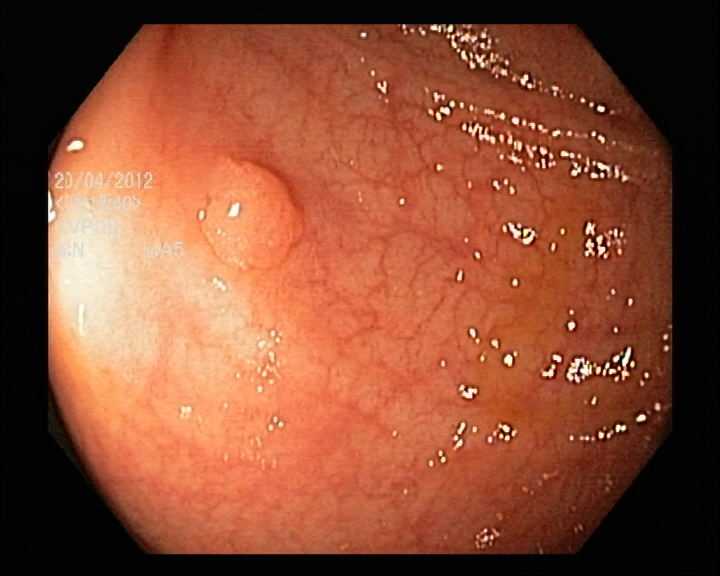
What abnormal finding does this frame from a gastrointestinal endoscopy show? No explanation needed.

colon polyp